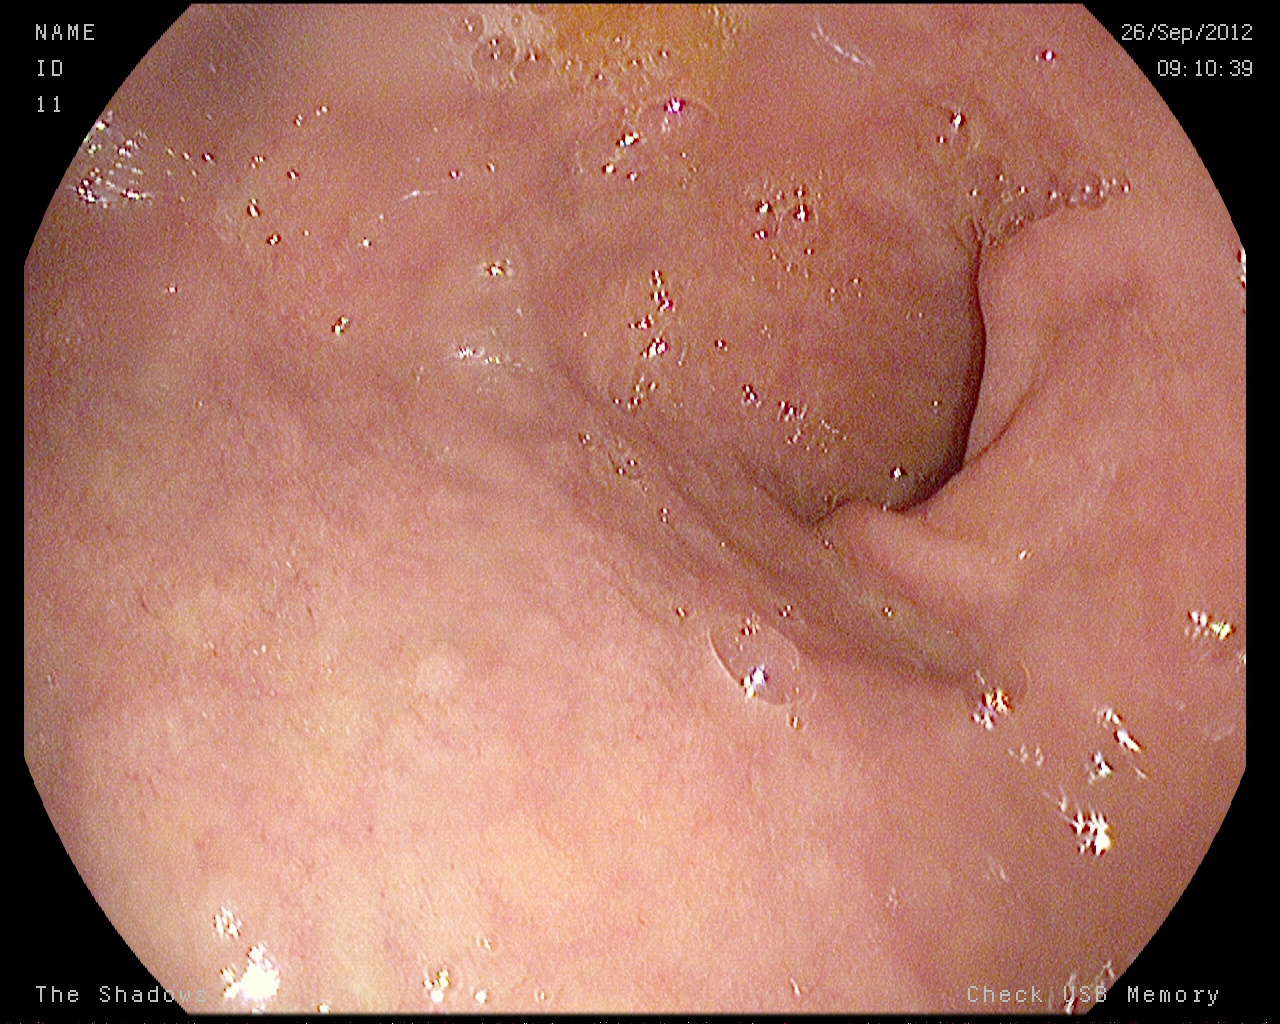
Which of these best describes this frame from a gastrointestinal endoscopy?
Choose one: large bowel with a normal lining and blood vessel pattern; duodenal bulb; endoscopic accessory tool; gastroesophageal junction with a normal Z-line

duodenal bulb